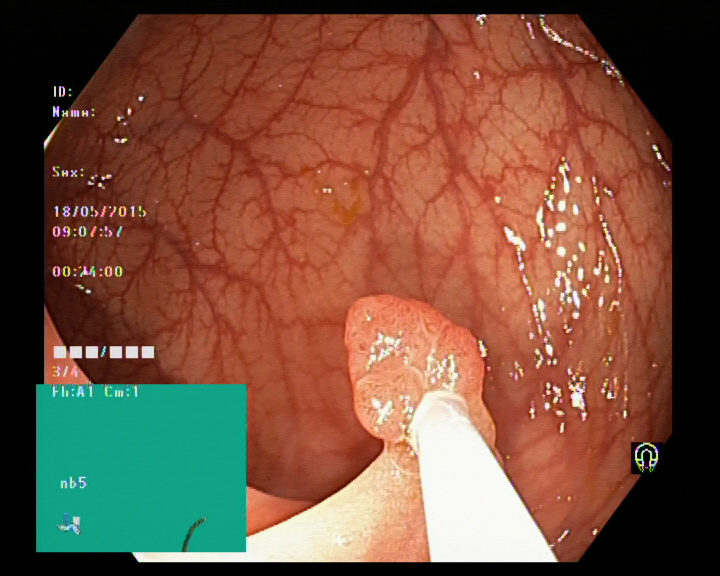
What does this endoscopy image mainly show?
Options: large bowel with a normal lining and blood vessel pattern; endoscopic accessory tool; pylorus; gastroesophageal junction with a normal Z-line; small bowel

endoscopic accessory tool